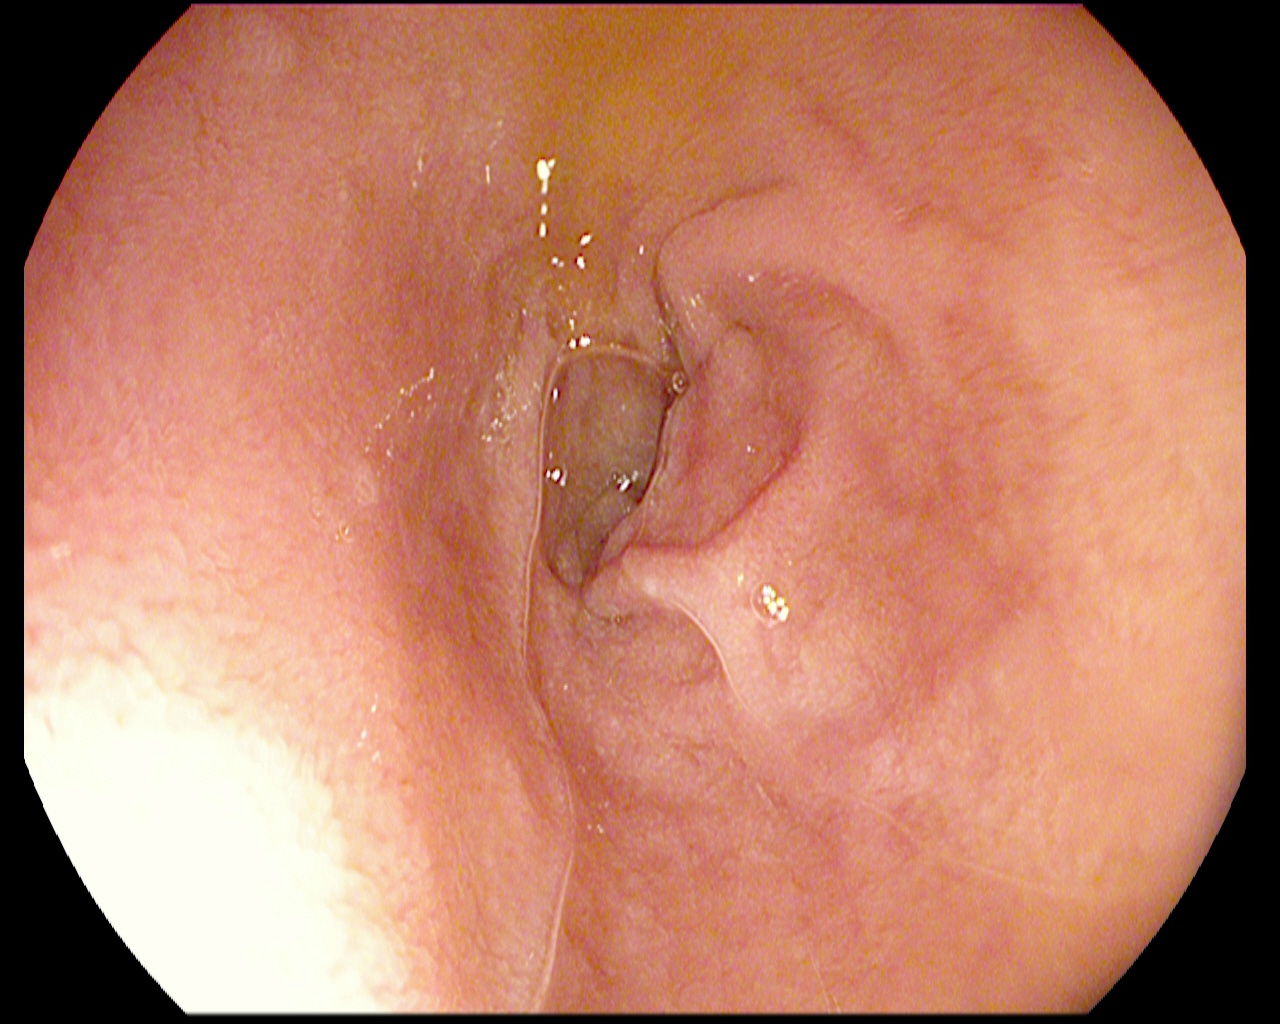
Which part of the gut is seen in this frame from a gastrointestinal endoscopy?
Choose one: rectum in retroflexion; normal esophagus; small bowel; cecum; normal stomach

small bowel